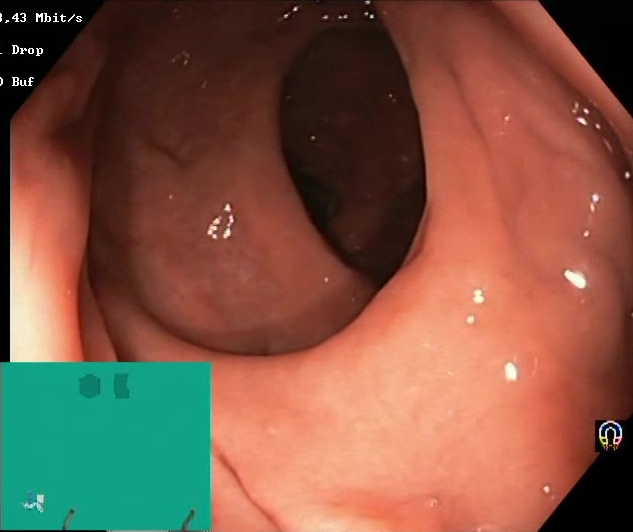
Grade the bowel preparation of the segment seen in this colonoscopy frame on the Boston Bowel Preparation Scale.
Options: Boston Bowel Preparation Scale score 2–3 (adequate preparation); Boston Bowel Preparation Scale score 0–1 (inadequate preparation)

Boston Bowel Preparation Scale score 2–3 (adequate preparation)